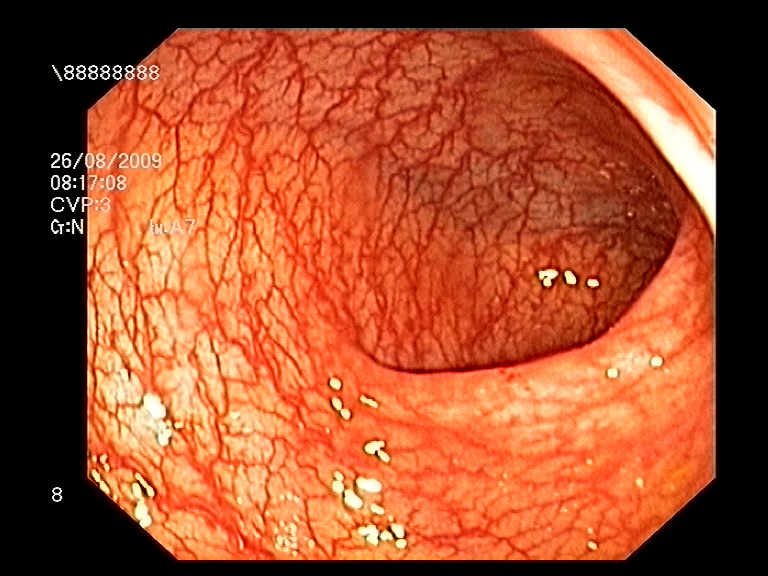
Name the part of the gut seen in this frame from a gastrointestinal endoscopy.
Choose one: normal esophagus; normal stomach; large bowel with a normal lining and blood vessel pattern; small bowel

large bowel with a normal lining and blood vessel pattern